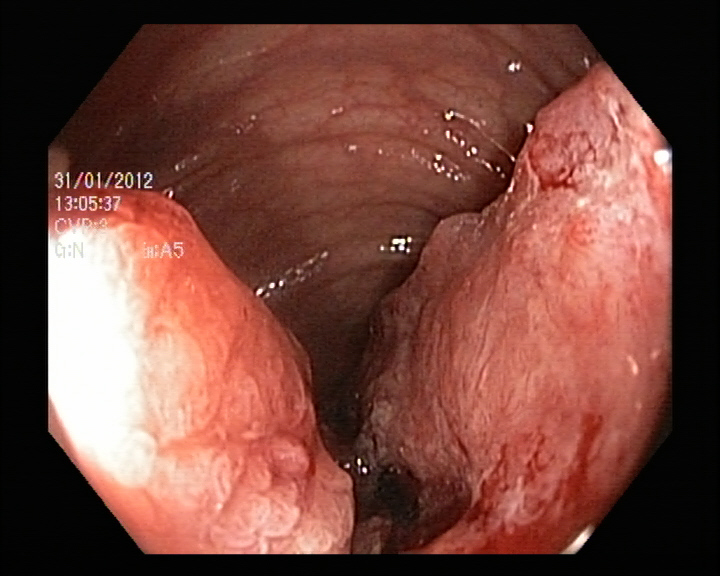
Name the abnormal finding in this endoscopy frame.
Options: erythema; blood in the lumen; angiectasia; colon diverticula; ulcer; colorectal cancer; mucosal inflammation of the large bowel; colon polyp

colorectal cancer